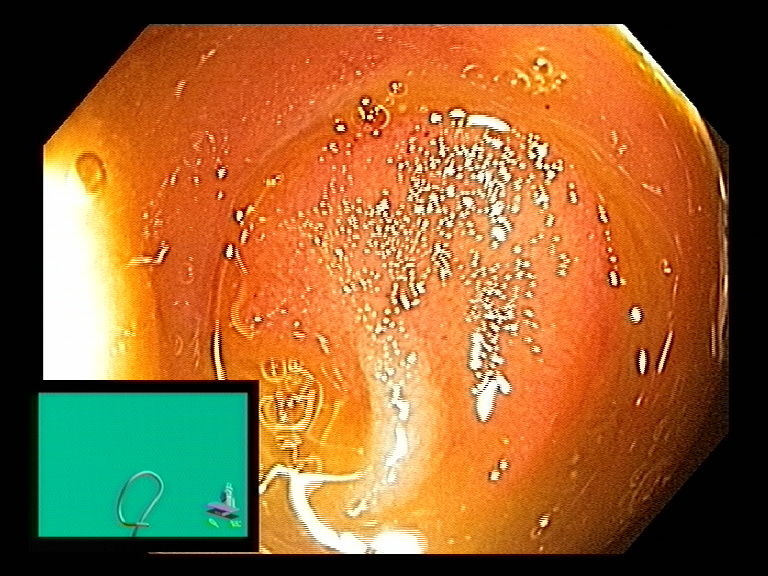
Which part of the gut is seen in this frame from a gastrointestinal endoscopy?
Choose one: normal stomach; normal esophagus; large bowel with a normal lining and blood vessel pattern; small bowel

small bowel